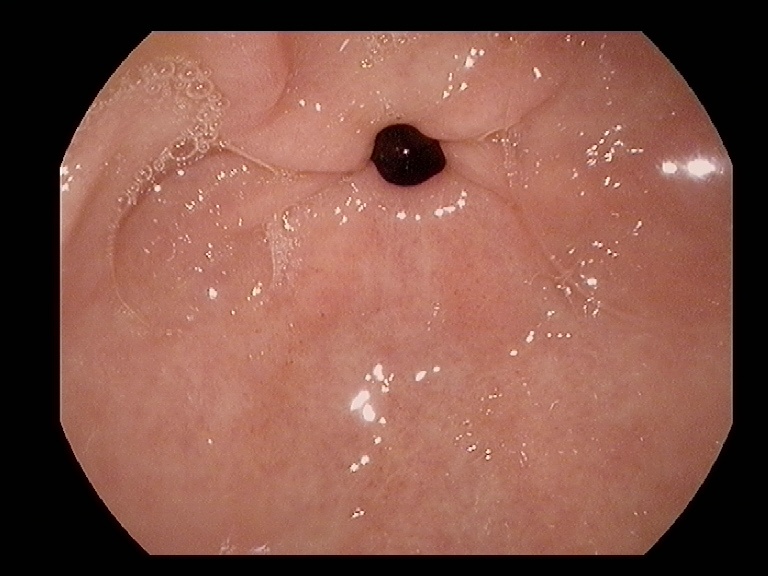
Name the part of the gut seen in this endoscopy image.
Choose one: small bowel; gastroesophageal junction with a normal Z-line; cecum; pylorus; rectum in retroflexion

pylorus